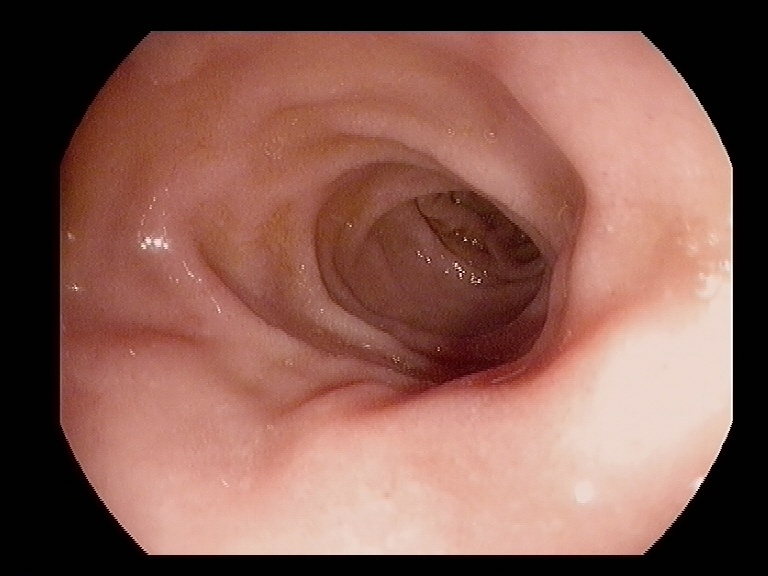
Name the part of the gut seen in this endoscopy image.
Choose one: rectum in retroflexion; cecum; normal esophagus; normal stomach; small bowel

small bowel